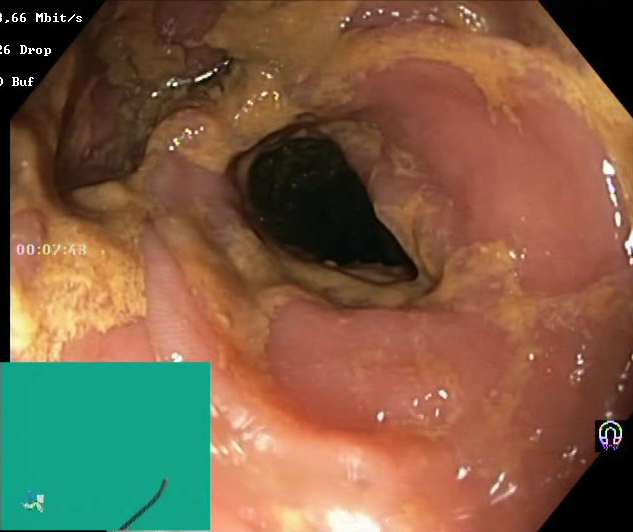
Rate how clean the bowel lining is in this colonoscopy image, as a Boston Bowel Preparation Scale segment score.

Boston Bowel Preparation Scale score 0–1 (inadequate preparation)